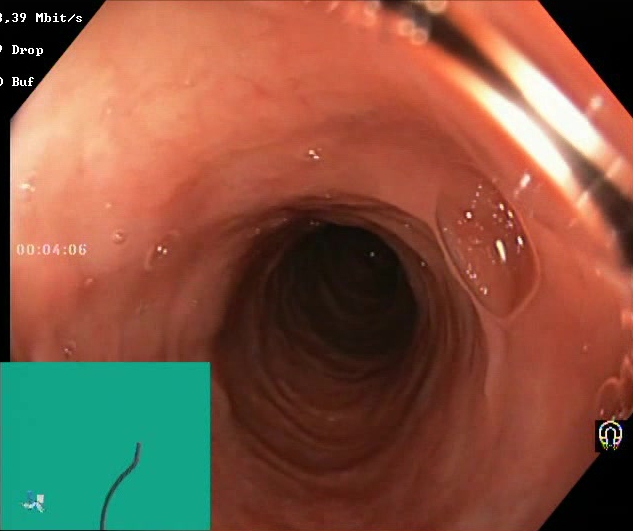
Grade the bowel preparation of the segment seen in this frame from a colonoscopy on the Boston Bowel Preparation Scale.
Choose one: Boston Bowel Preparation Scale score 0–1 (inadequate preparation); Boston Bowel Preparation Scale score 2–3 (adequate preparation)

Boston Bowel Preparation Scale score 2–3 (adequate preparation)